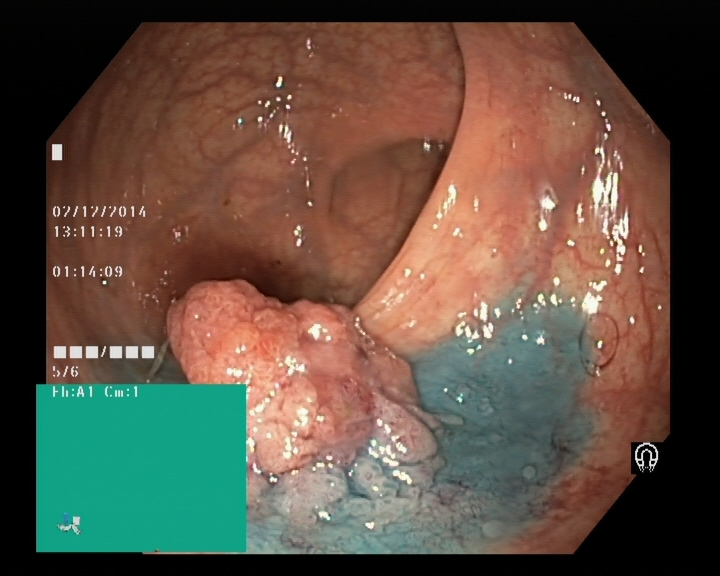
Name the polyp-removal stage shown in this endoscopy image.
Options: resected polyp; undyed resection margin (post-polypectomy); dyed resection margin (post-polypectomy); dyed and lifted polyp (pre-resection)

dyed and lifted polyp (pre-resection)